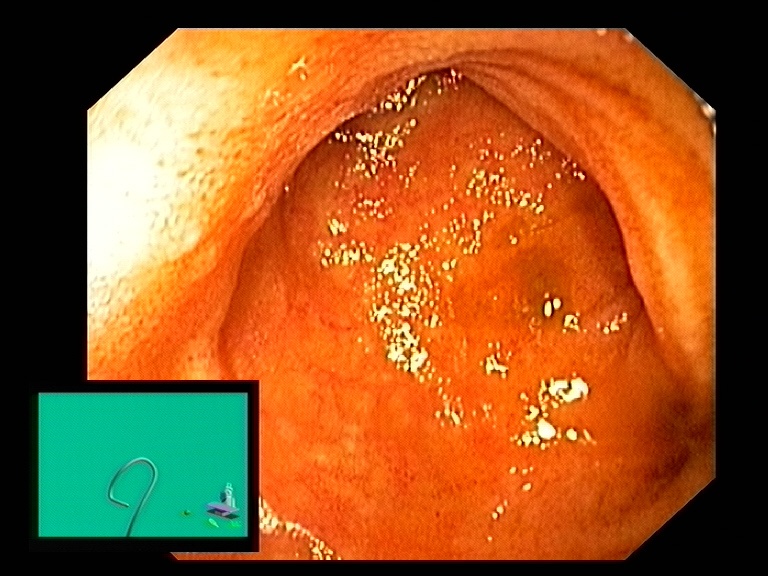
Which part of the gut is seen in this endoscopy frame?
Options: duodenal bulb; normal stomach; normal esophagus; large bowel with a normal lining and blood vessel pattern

large bowel with a normal lining and blood vessel pattern